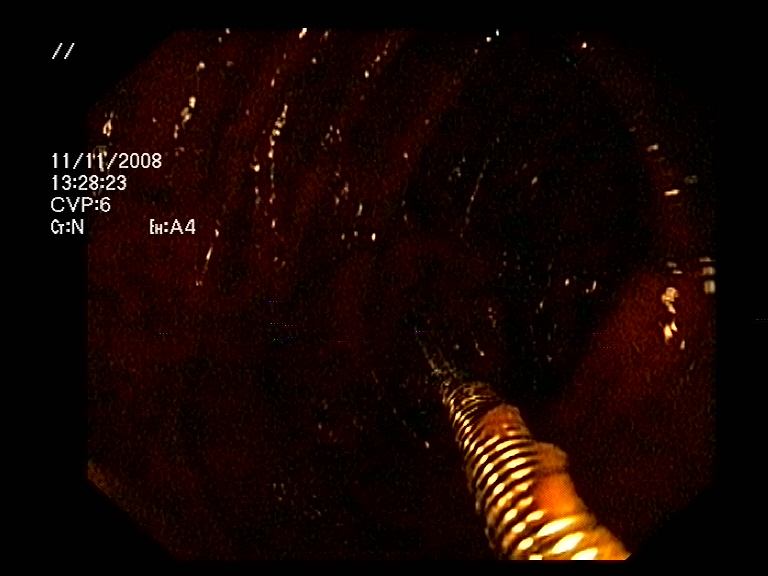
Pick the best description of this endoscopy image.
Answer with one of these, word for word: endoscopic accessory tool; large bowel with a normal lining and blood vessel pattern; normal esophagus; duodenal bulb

endoscopic accessory tool